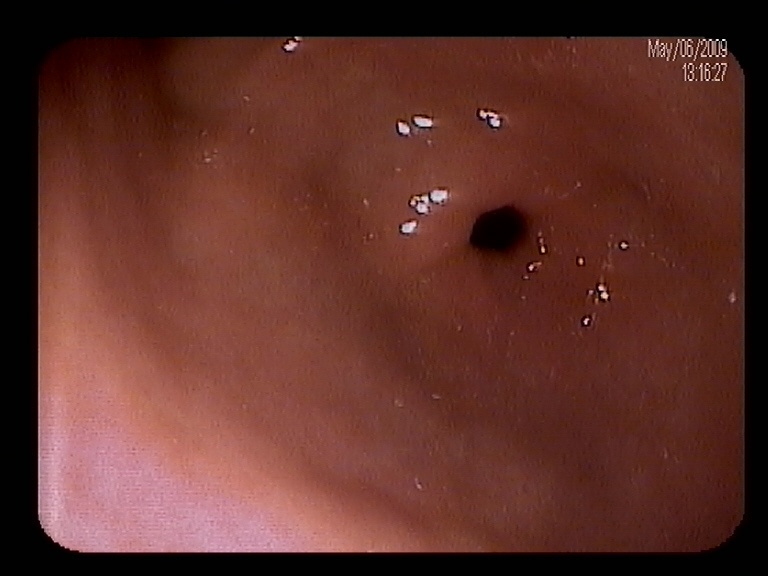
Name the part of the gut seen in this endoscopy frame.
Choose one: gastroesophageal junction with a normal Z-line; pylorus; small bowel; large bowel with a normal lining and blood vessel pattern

pylorus